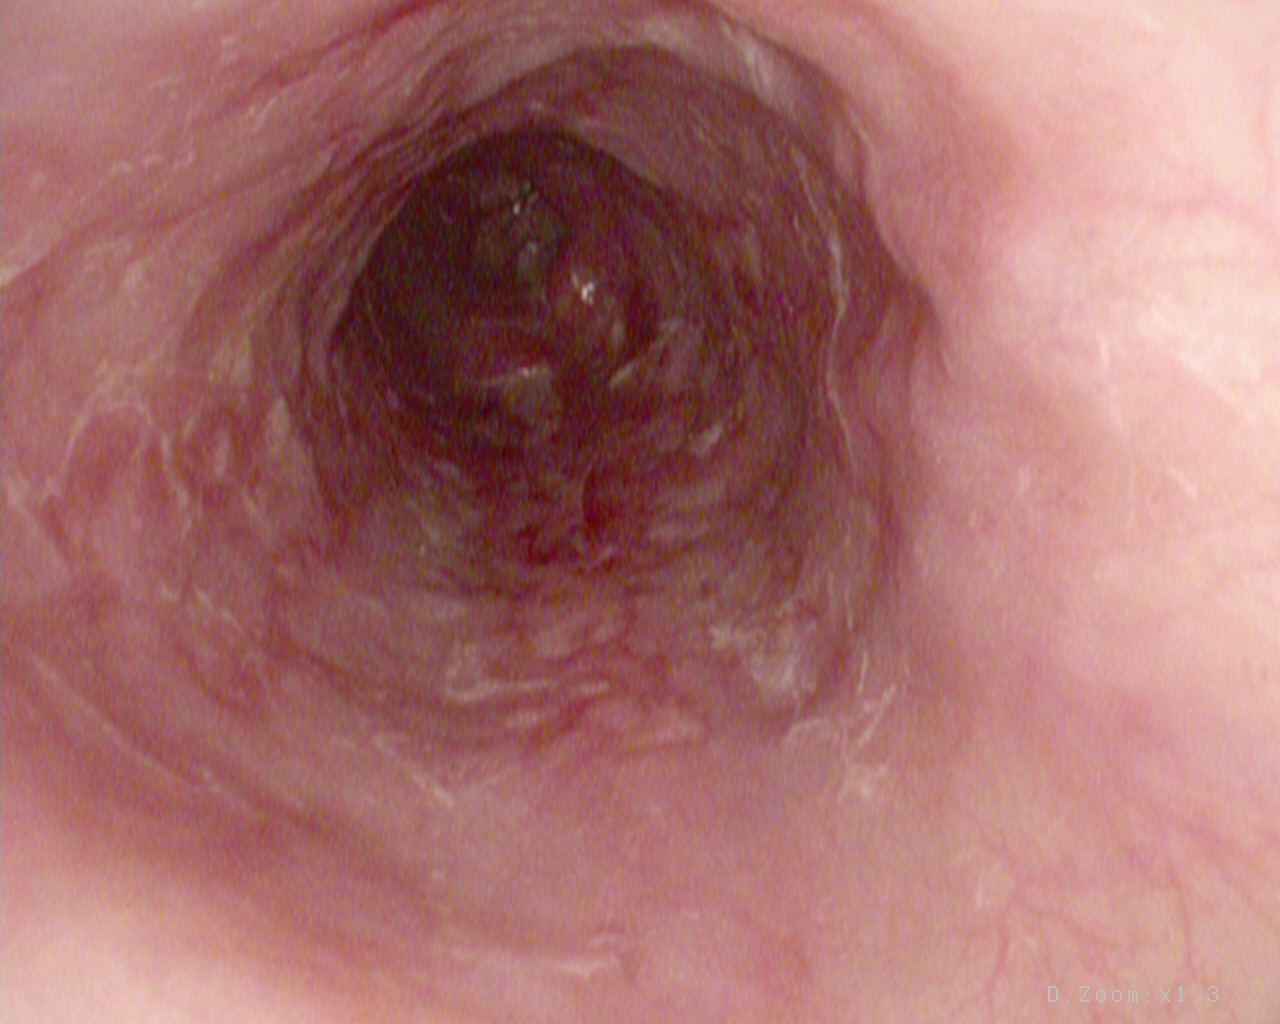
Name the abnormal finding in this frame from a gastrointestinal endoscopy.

esophagitis